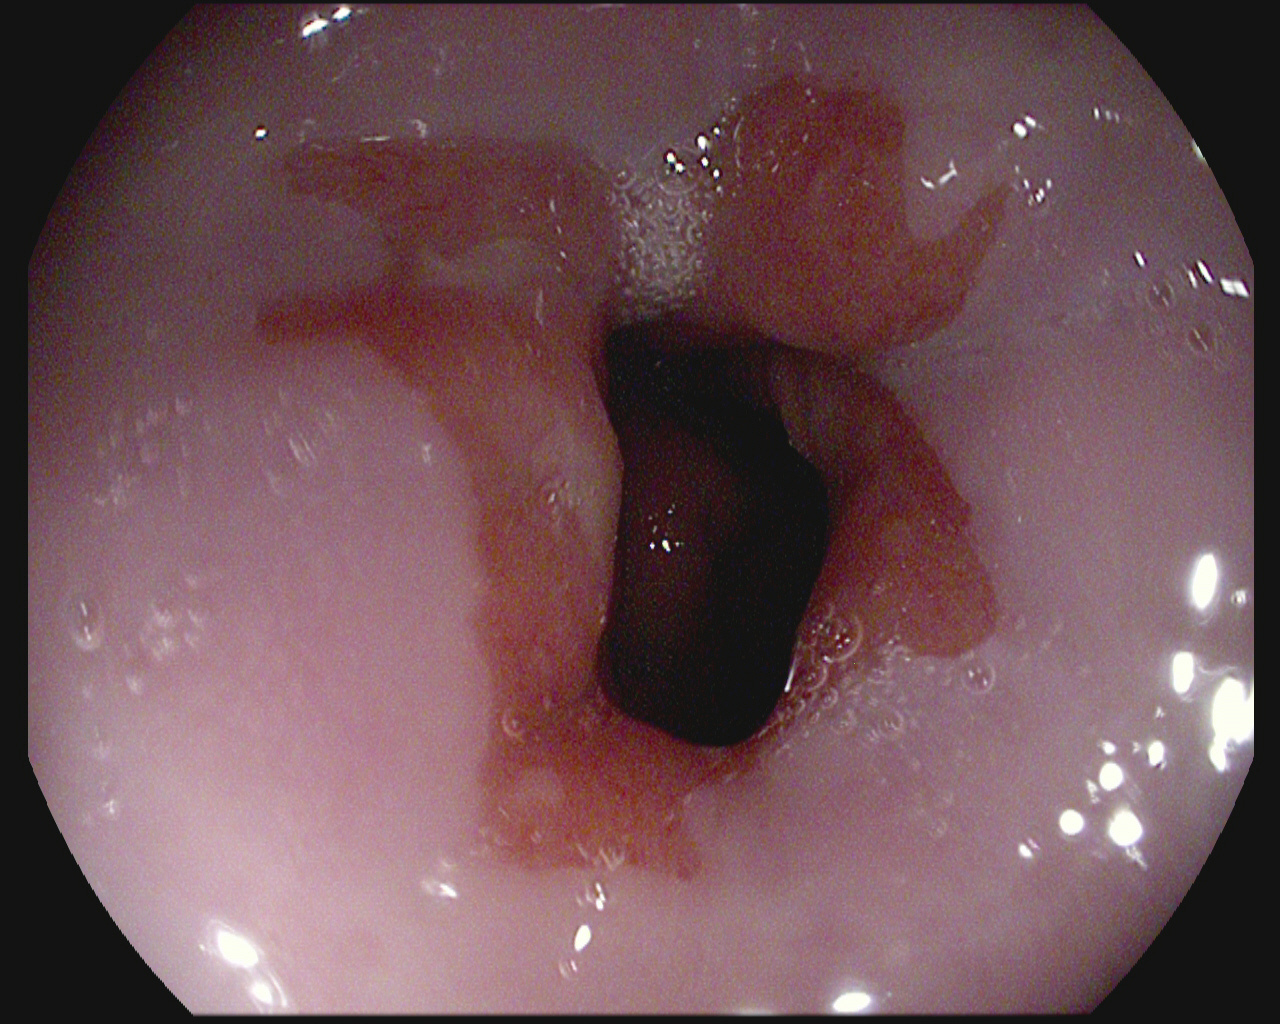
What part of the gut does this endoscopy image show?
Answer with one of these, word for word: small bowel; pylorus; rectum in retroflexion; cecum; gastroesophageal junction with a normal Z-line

gastroesophageal junction with a normal Z-line